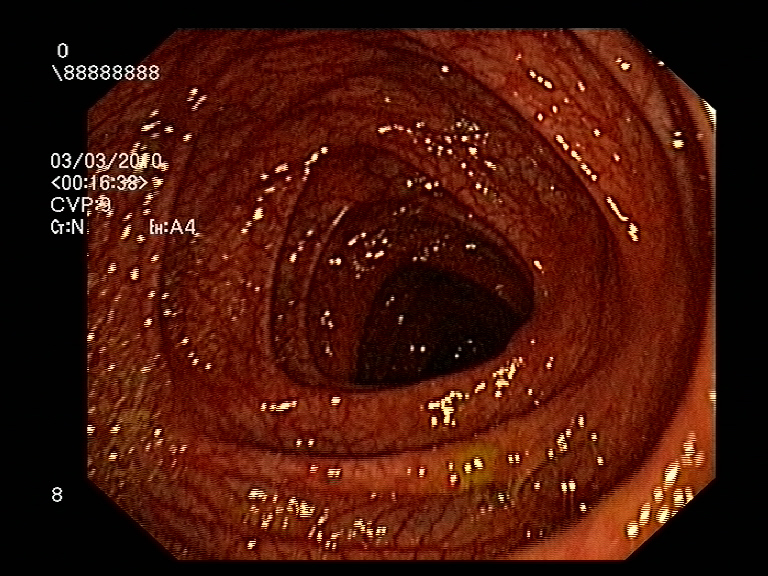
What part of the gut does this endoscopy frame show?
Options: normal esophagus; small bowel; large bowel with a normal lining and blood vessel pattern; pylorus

large bowel with a normal lining and blood vessel pattern